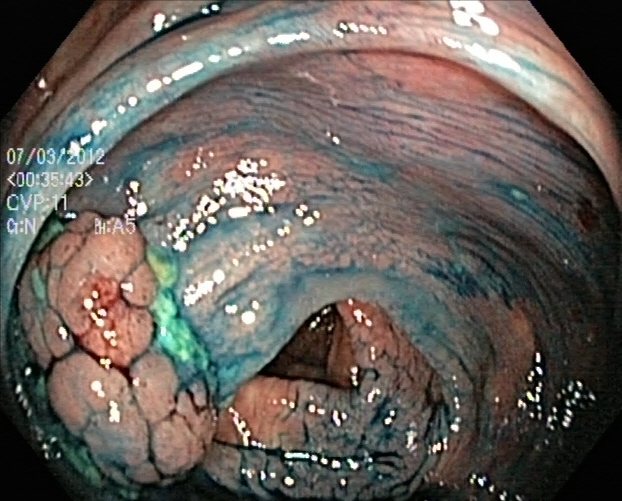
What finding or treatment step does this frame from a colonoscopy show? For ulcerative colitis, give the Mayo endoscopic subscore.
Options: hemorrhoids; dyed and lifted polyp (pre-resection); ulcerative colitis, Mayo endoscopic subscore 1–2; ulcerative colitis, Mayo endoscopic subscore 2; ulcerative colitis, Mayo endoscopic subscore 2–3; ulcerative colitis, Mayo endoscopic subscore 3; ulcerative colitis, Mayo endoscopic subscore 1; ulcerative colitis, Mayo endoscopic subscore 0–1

dyed and lifted polyp (pre-resection)